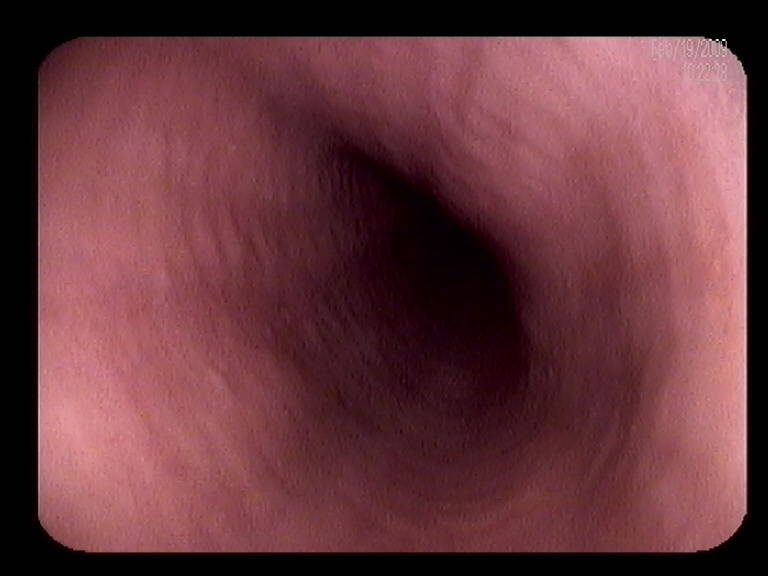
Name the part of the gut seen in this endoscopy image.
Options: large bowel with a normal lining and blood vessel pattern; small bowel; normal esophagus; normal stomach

normal esophagus